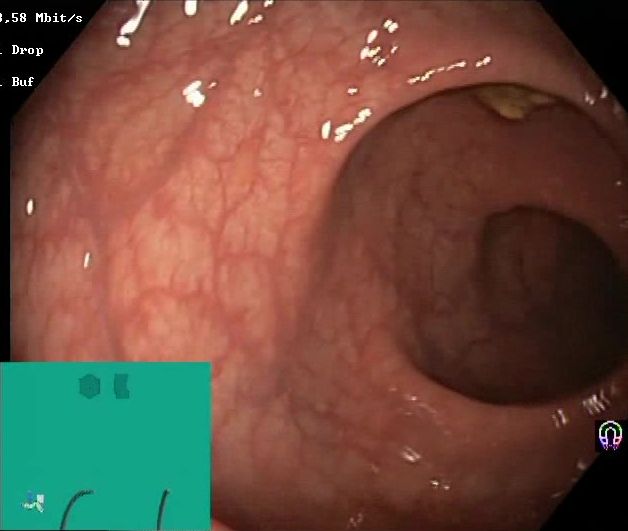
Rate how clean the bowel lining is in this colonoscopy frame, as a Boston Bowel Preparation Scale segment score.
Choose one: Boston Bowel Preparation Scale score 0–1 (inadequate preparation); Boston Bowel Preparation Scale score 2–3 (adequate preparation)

Boston Bowel Preparation Scale score 2–3 (adequate preparation)